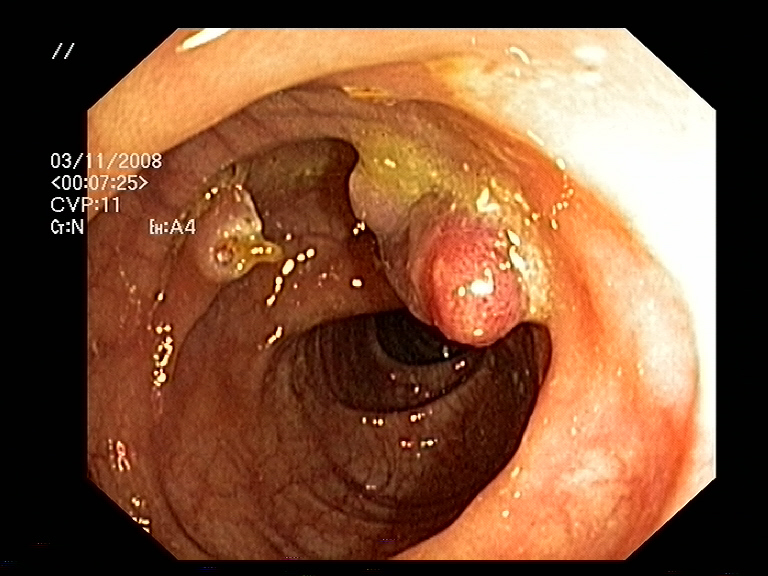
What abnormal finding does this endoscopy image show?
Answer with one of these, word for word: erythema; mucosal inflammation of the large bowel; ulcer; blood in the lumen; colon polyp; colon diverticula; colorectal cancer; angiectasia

colon polyp